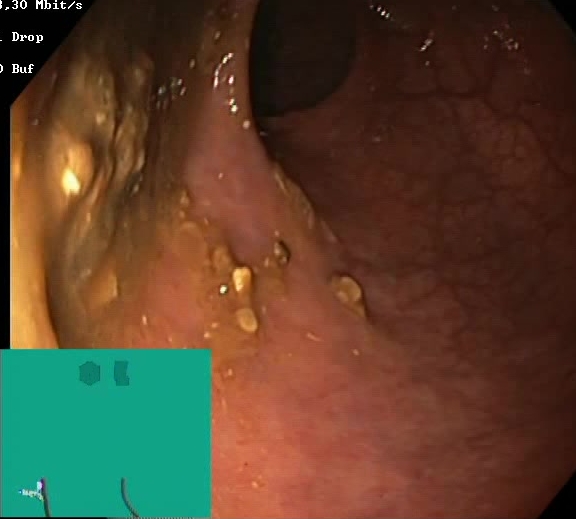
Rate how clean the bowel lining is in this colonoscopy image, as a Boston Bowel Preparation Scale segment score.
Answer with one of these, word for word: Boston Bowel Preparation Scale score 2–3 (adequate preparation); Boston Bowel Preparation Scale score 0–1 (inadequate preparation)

Boston Bowel Preparation Scale score 0–1 (inadequate preparation)